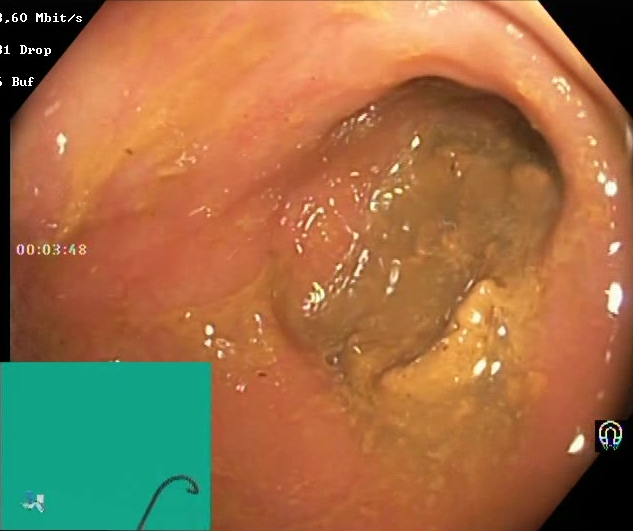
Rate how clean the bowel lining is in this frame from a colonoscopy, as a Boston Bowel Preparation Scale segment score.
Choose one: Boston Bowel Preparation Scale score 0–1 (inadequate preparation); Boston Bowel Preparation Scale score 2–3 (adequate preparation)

Boston Bowel Preparation Scale score 0–1 (inadequate preparation)